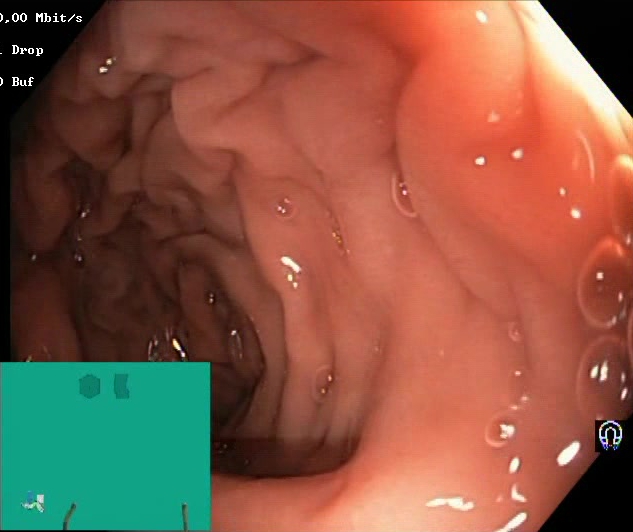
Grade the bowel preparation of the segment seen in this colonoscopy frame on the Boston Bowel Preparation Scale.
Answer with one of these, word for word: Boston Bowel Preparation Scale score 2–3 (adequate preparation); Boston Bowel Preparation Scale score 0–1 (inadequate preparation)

Boston Bowel Preparation Scale score 2–3 (adequate preparation)